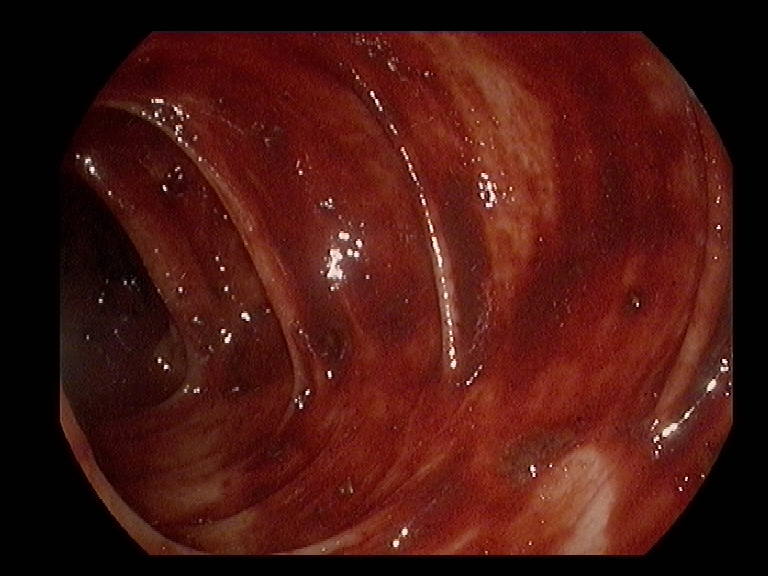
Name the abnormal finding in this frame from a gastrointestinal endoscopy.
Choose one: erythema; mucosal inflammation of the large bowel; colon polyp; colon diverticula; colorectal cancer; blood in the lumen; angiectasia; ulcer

blood in the lumen